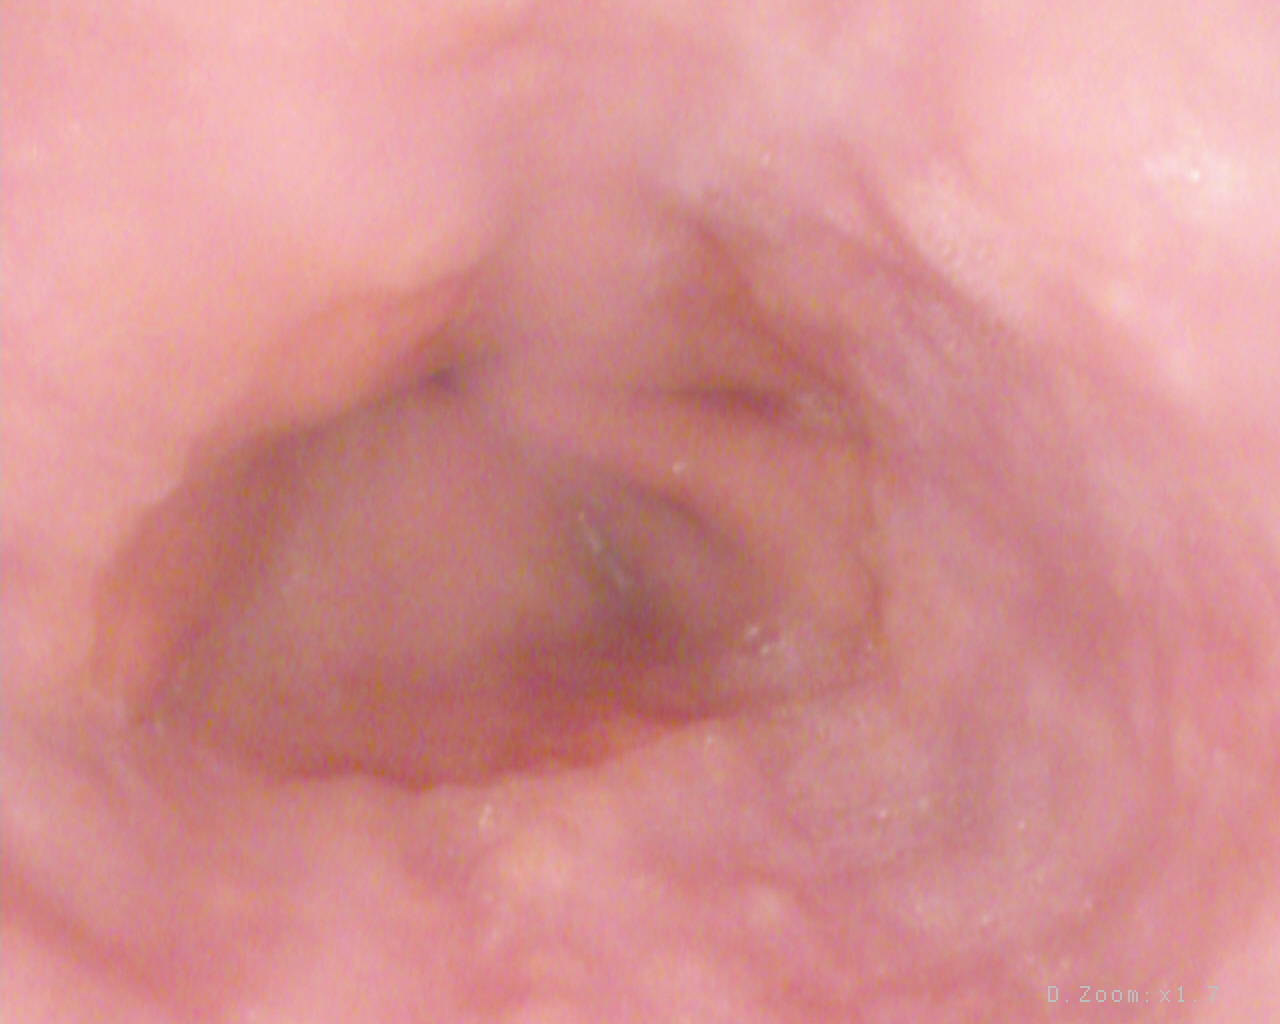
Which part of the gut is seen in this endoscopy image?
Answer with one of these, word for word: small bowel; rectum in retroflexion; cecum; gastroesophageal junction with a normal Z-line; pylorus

gastroesophageal junction with a normal Z-line